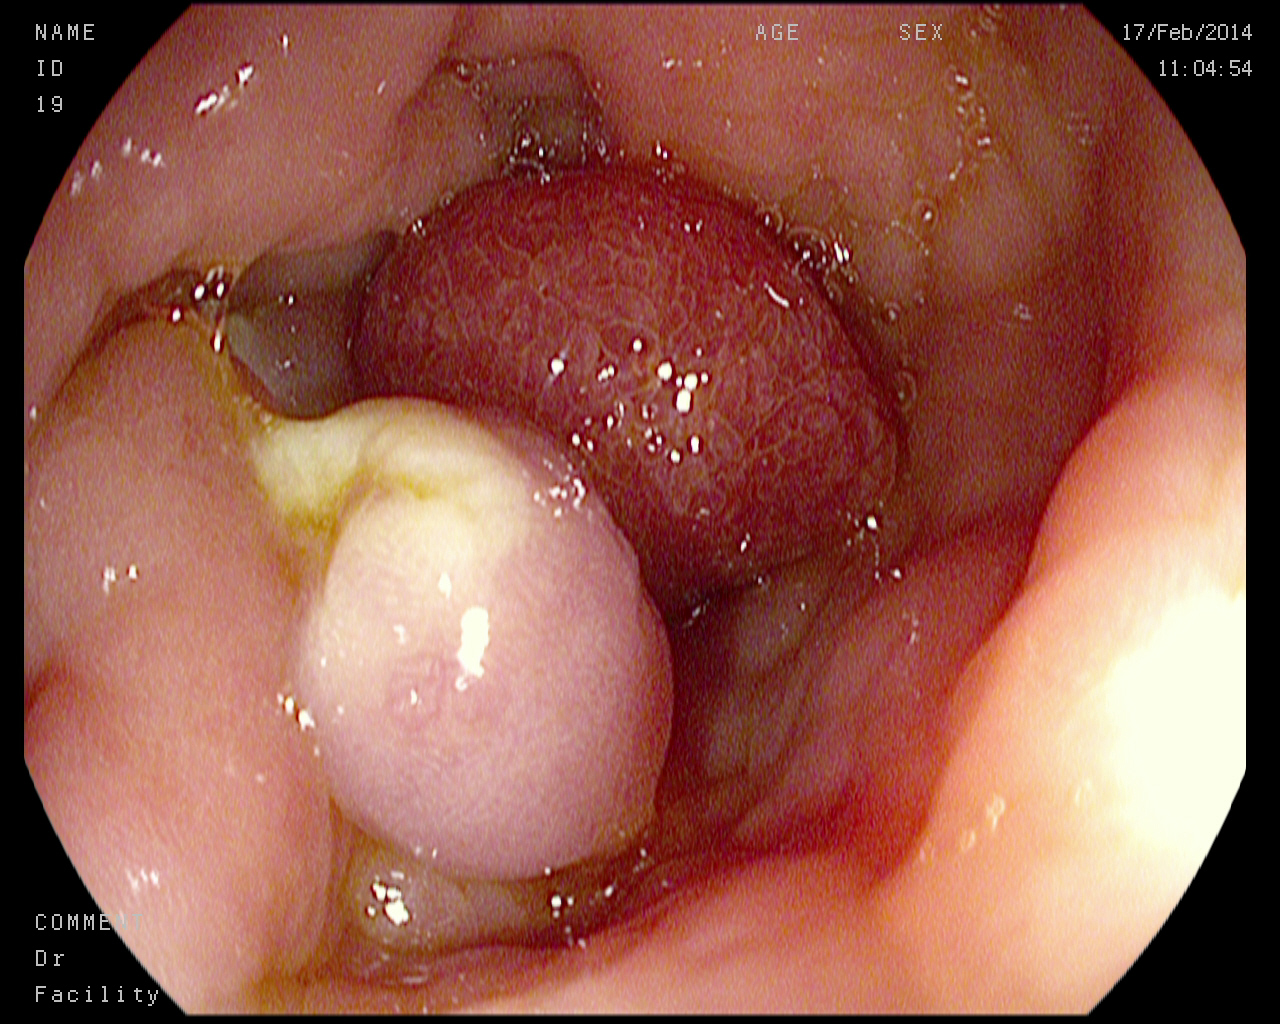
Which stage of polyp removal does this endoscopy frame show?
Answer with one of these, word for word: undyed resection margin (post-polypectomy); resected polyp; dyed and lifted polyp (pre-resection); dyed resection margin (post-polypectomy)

resected polyp